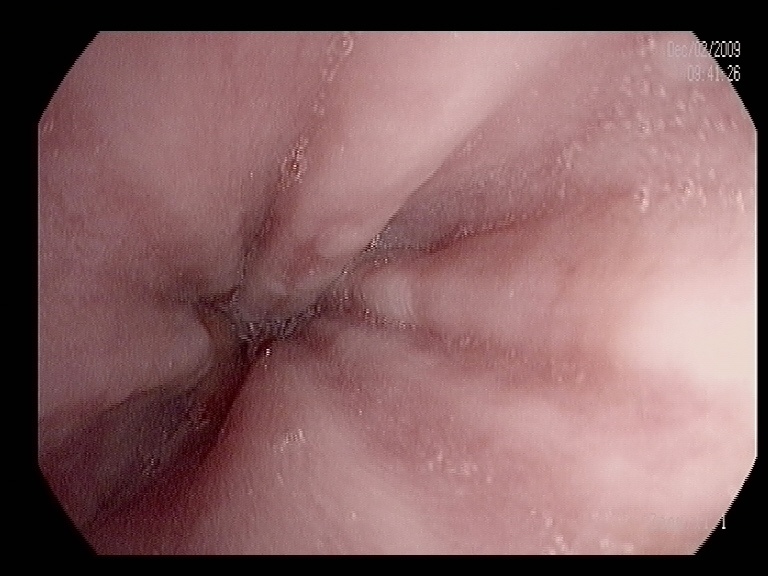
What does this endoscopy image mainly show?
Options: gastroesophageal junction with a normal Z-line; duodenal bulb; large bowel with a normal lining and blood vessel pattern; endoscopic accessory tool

gastroesophageal junction with a normal Z-line